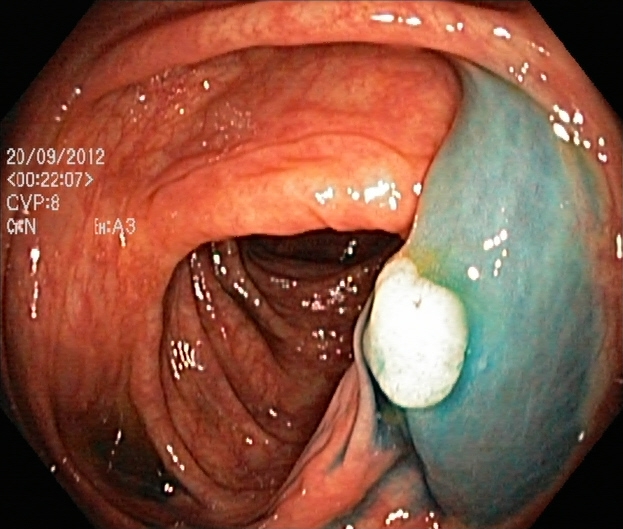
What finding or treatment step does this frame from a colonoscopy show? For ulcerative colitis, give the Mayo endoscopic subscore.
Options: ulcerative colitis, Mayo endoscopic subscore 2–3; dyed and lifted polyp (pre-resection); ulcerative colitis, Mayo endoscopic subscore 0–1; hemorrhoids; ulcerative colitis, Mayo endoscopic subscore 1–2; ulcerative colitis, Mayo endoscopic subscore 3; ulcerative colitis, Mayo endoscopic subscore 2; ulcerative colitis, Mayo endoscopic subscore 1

dyed and lifted polyp (pre-resection)